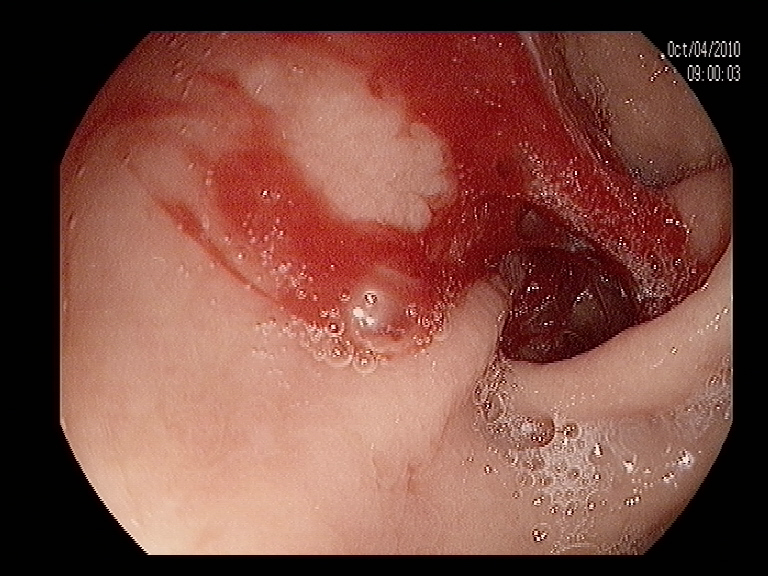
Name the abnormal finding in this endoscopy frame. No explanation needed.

blood in the lumen